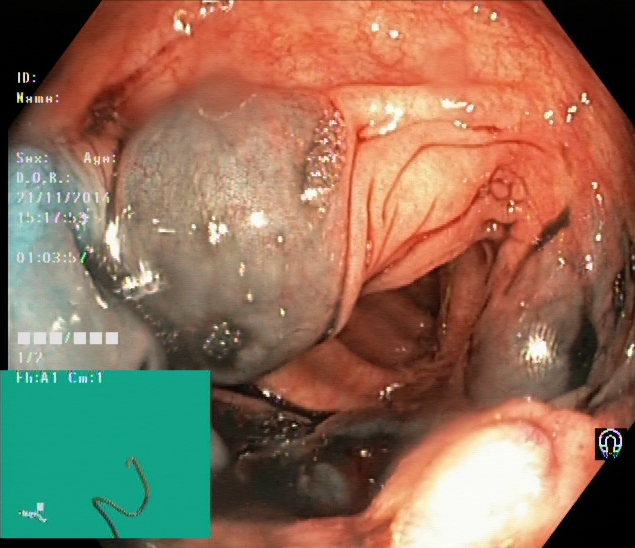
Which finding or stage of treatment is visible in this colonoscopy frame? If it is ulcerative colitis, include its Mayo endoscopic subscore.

dyed and lifted polyp (pre-resection)